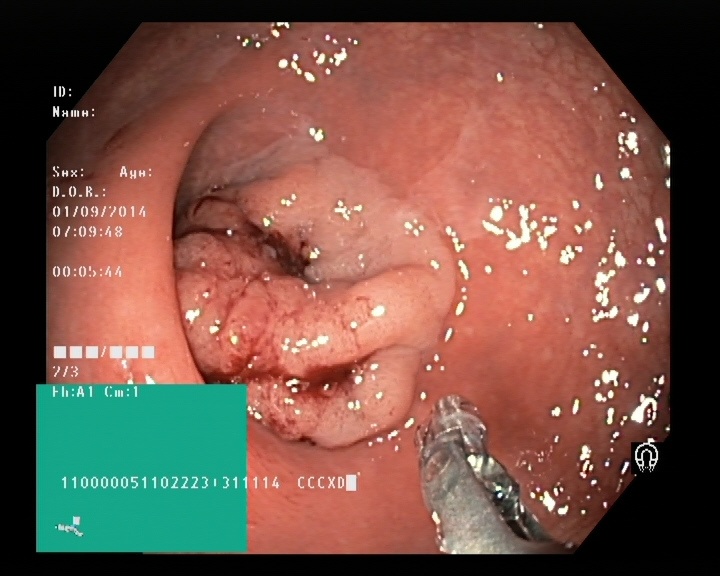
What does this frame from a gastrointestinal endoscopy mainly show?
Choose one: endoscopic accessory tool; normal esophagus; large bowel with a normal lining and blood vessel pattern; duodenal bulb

endoscopic accessory tool